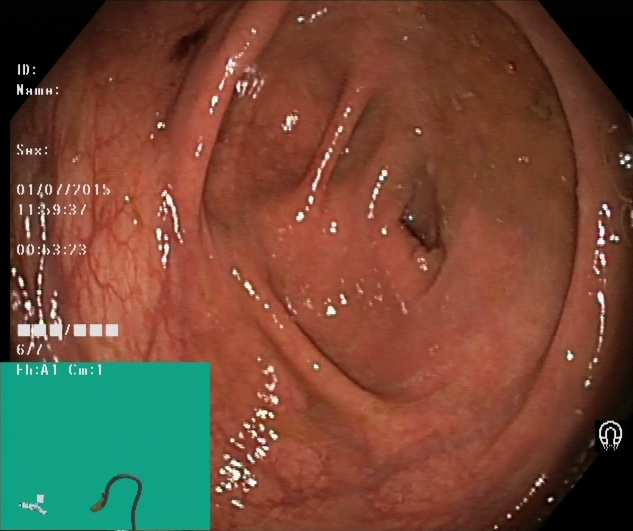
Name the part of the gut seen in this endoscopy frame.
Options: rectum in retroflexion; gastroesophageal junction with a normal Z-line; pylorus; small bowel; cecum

cecum